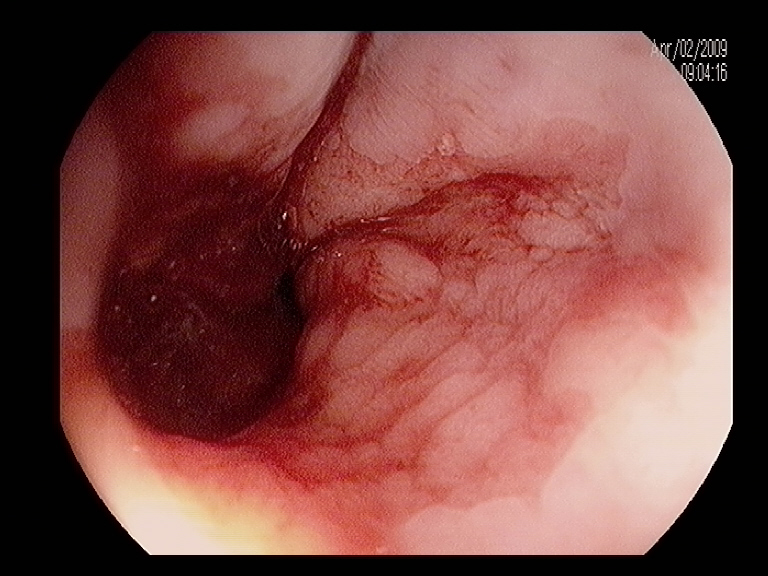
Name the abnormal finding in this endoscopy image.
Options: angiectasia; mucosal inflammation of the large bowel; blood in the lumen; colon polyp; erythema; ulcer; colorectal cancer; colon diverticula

blood in the lumen